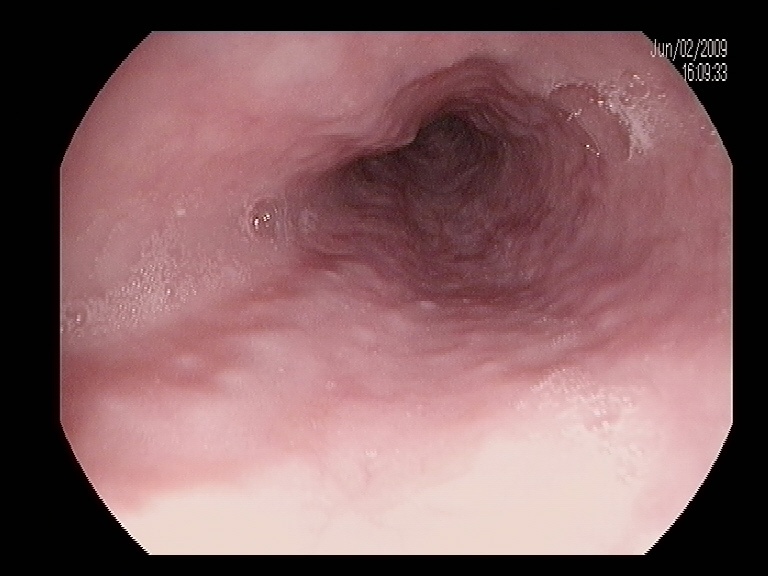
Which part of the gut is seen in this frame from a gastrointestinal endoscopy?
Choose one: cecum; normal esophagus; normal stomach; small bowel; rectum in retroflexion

normal esophagus